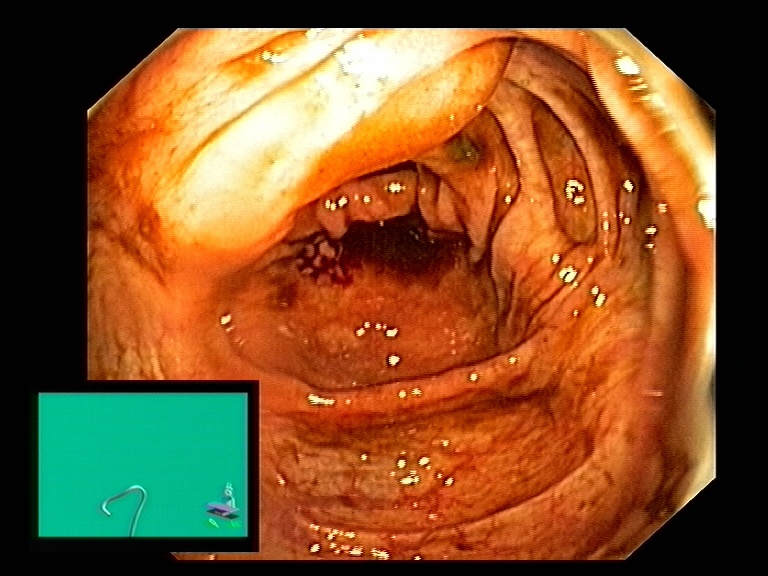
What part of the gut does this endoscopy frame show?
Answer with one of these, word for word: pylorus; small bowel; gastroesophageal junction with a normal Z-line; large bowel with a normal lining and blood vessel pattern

large bowel with a normal lining and blood vessel pattern